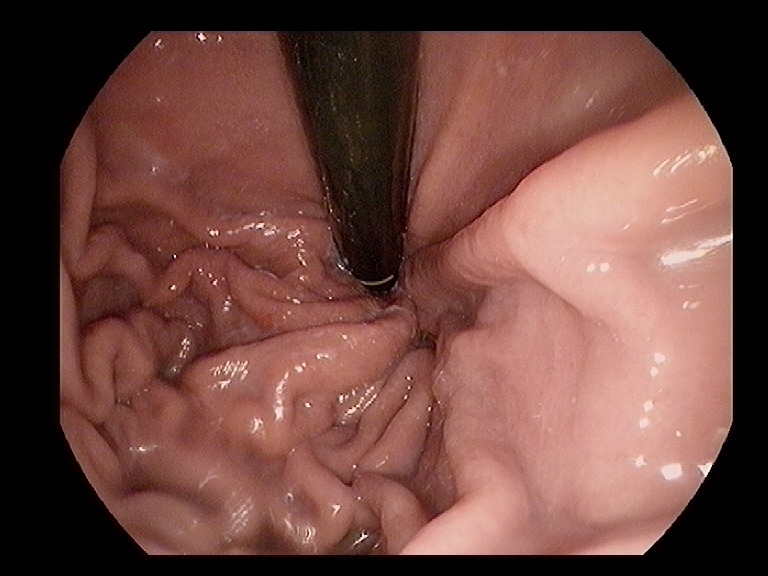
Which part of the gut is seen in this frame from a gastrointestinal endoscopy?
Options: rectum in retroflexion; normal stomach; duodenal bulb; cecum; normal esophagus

normal stomach